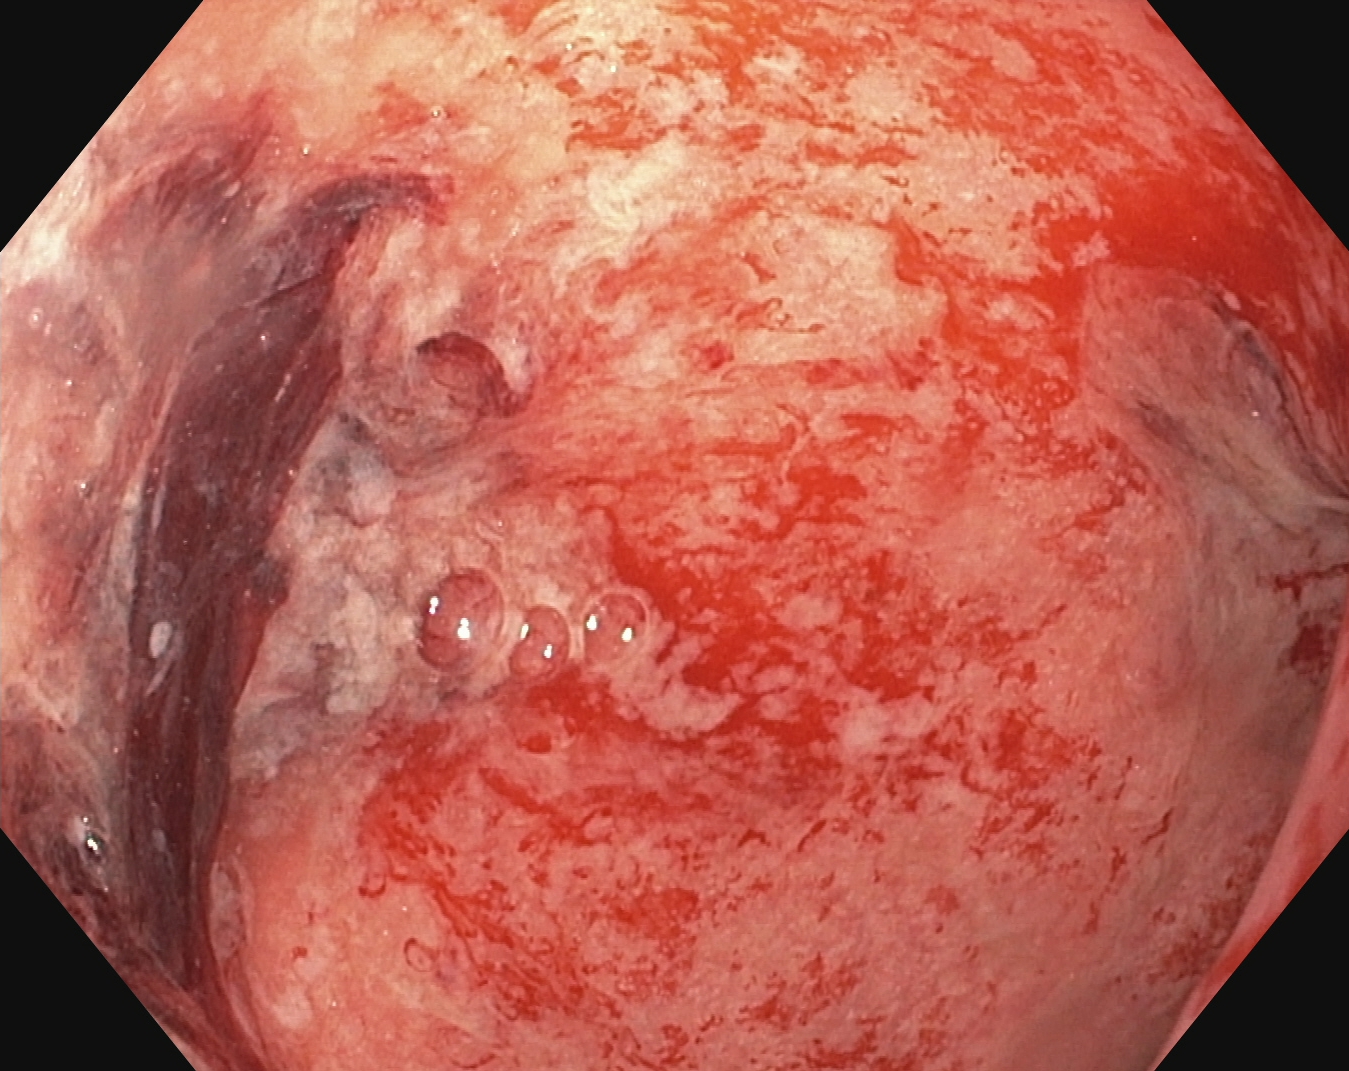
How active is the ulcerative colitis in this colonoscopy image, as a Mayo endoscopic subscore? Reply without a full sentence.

ulcerative colitis, Mayo endoscopic subscore 3